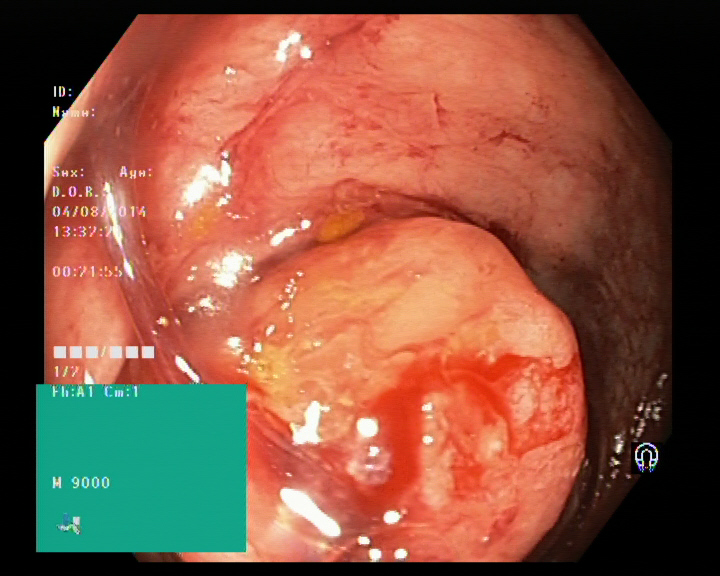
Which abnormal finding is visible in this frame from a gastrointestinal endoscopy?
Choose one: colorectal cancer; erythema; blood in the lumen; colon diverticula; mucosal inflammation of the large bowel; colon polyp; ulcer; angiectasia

colorectal cancer